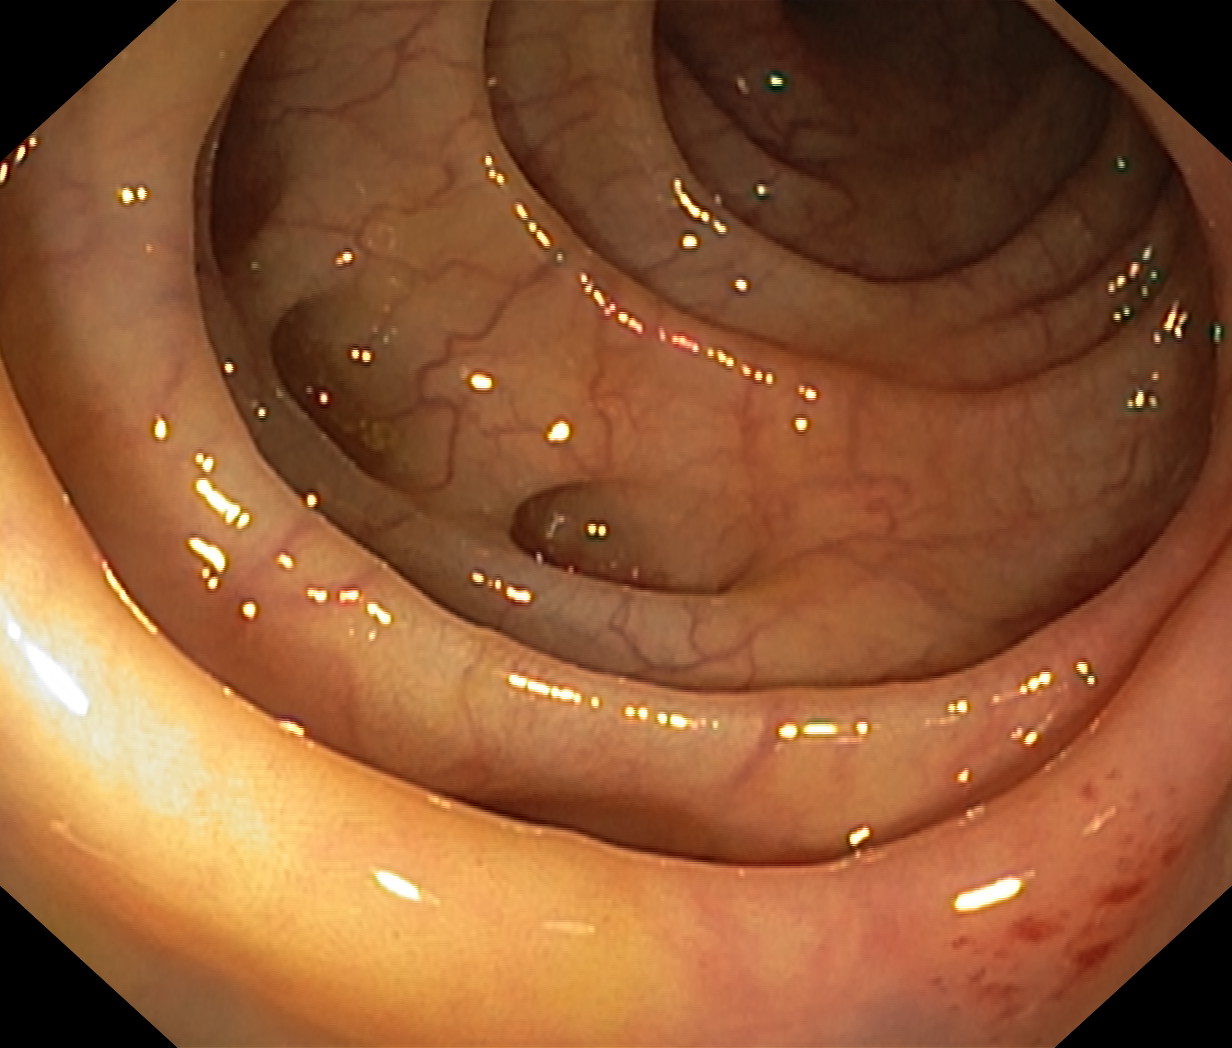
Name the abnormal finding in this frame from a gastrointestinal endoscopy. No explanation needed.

colon diverticula